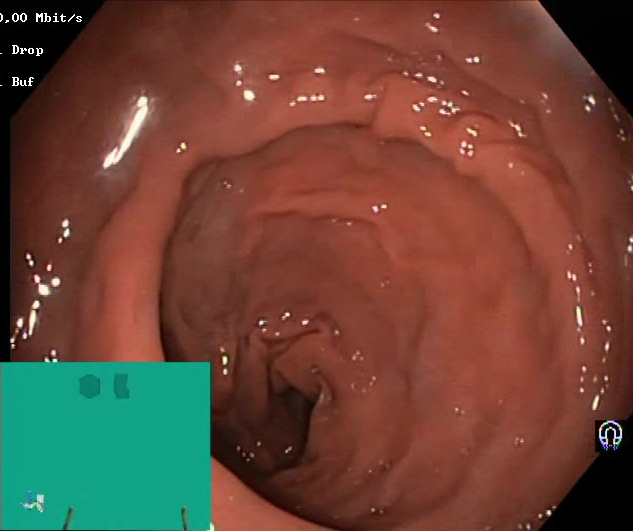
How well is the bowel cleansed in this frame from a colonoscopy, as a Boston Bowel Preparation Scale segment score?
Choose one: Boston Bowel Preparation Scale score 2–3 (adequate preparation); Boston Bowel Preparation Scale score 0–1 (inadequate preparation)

Boston Bowel Preparation Scale score 2–3 (adequate preparation)